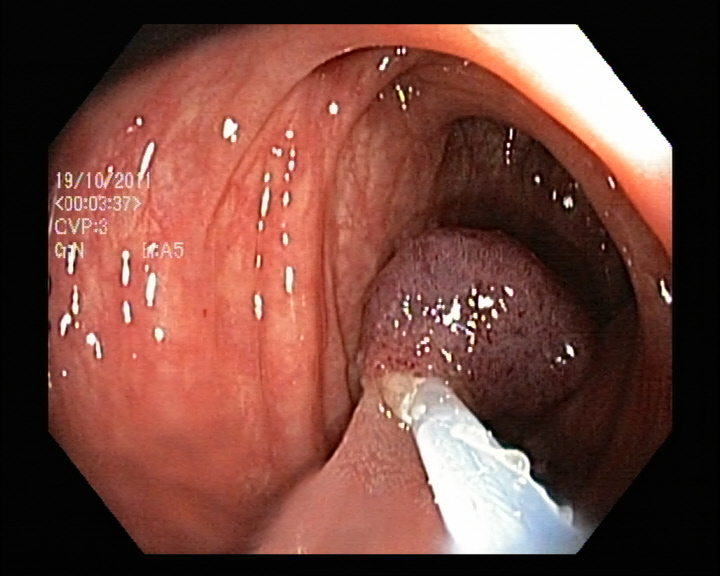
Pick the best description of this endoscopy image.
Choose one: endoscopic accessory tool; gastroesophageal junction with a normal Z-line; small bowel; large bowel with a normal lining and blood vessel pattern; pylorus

endoscopic accessory tool